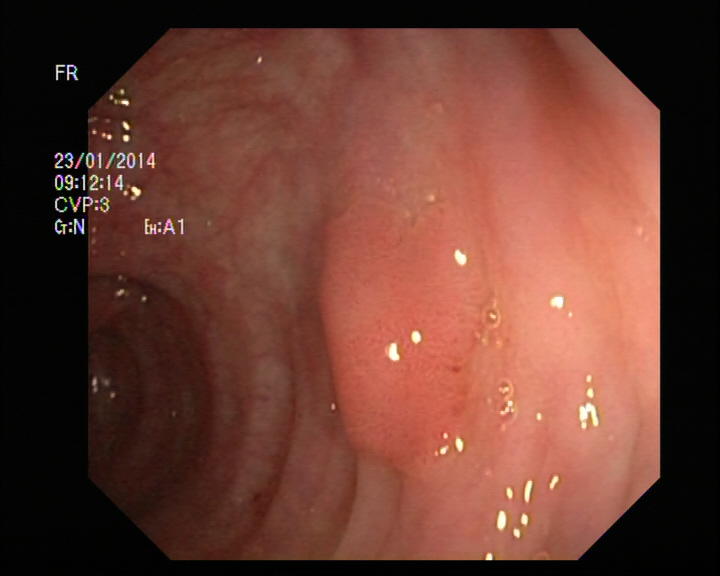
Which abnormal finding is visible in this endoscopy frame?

colon polyp